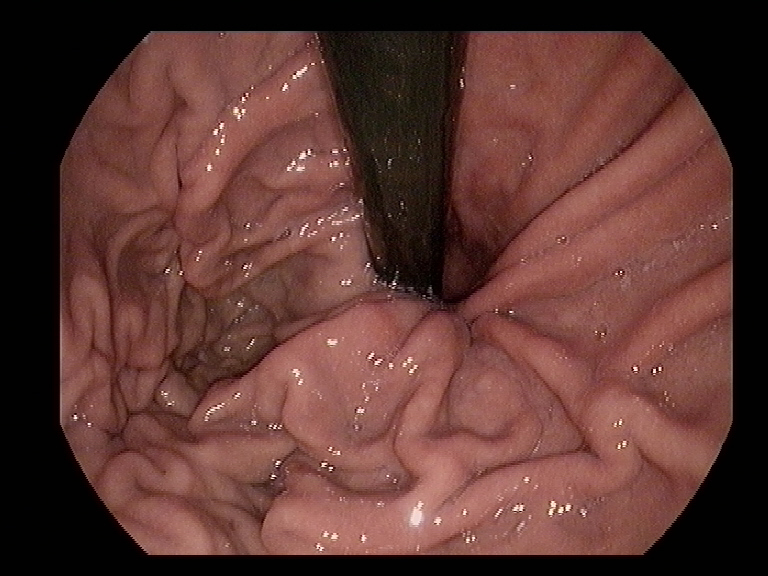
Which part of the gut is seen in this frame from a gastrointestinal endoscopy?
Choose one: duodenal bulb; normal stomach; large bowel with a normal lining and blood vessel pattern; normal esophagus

normal stomach